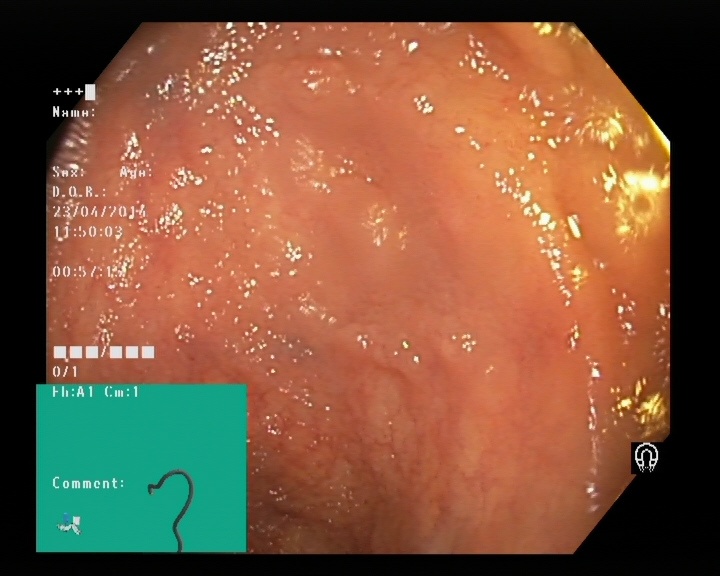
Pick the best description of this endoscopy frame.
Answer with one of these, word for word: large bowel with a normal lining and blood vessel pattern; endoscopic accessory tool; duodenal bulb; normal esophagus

large bowel with a normal lining and blood vessel pattern